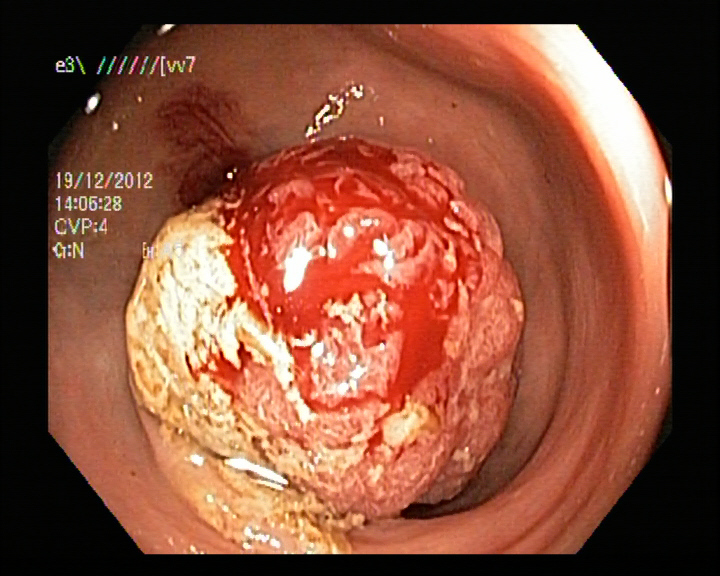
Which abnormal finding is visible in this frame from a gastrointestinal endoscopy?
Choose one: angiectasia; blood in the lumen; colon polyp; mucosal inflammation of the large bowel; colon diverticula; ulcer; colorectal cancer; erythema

colon polyp